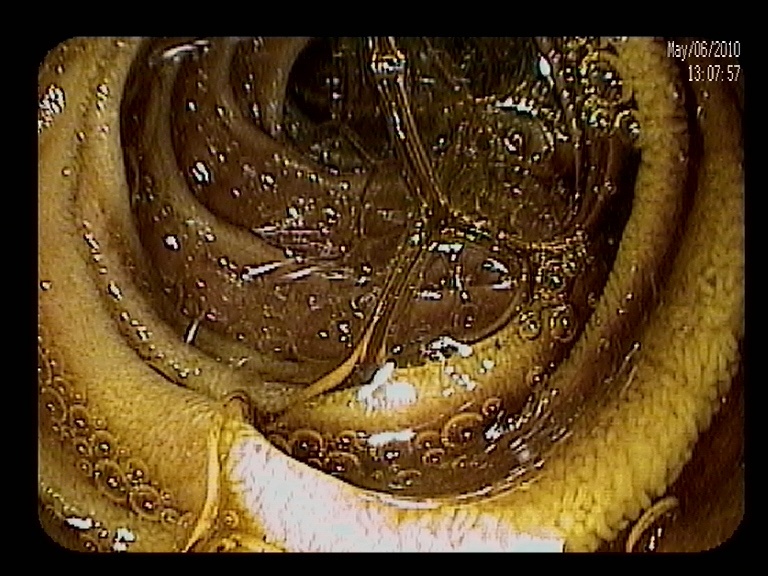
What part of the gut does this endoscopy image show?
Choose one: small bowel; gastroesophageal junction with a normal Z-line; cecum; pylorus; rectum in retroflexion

small bowel